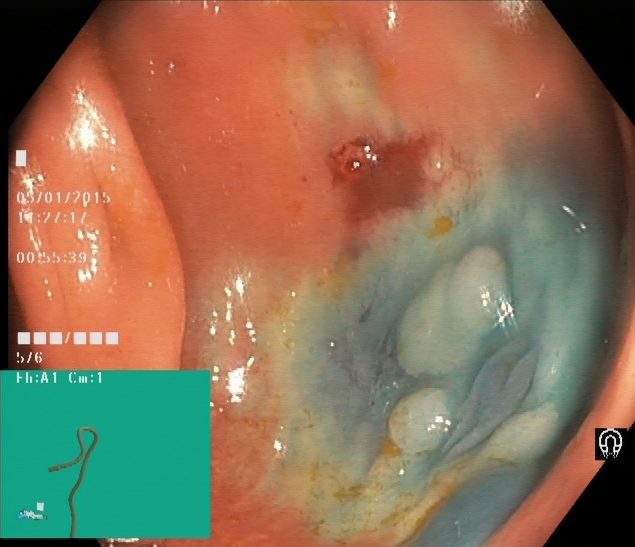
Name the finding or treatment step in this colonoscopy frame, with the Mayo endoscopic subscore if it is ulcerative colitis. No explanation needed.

dyed and lifted polyp (pre-resection)